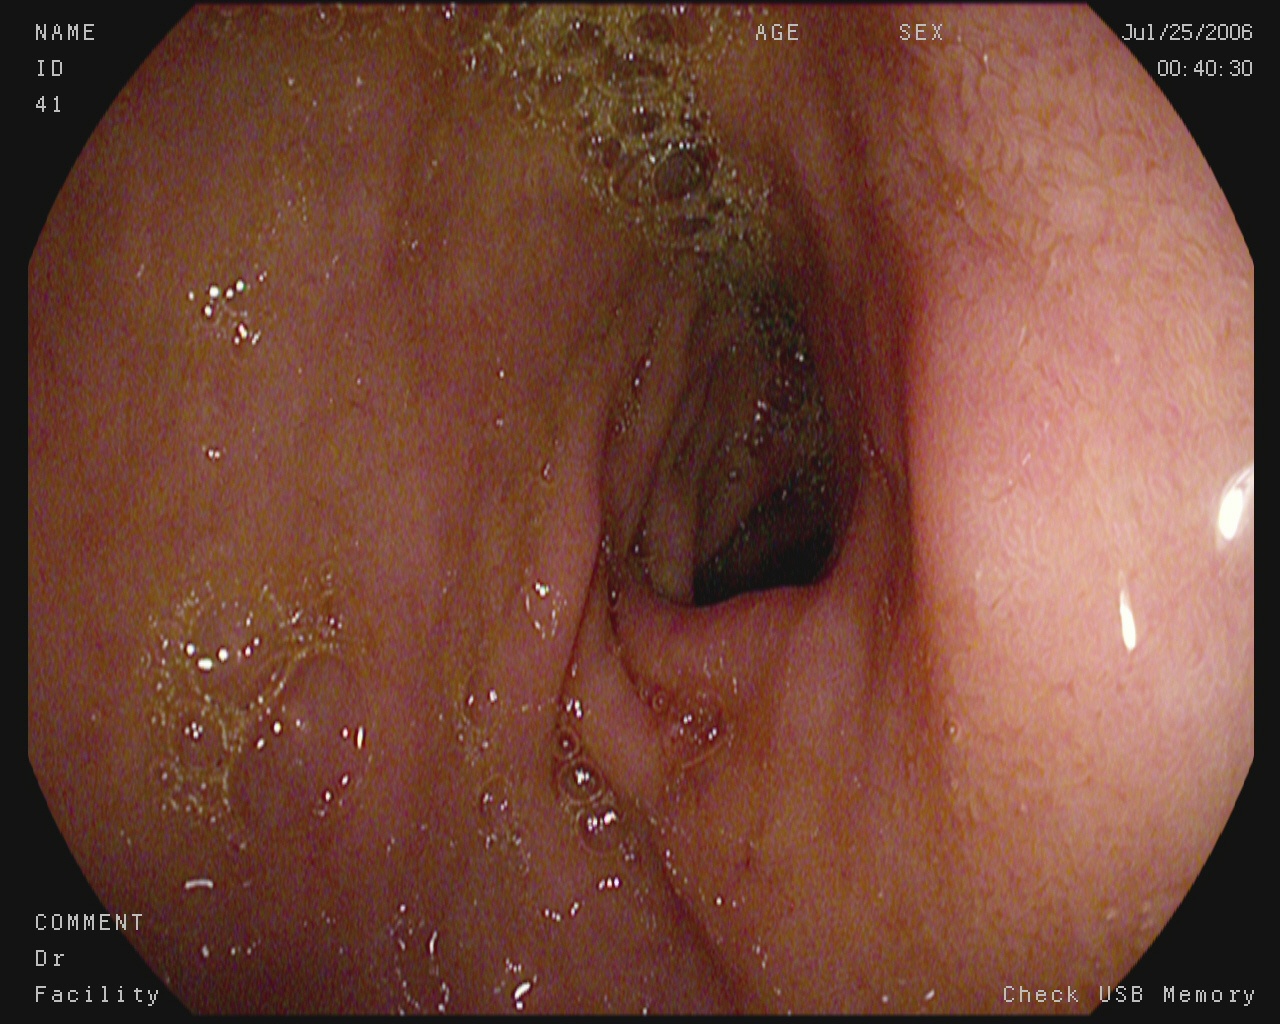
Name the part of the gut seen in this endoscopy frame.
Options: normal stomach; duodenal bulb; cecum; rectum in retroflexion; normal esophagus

duodenal bulb